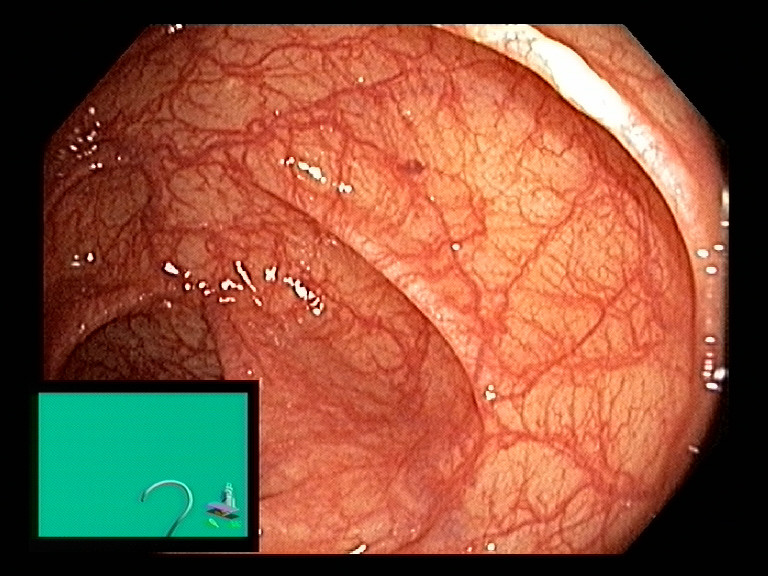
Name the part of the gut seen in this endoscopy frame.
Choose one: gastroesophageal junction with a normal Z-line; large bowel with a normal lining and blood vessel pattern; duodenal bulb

large bowel with a normal lining and blood vessel pattern